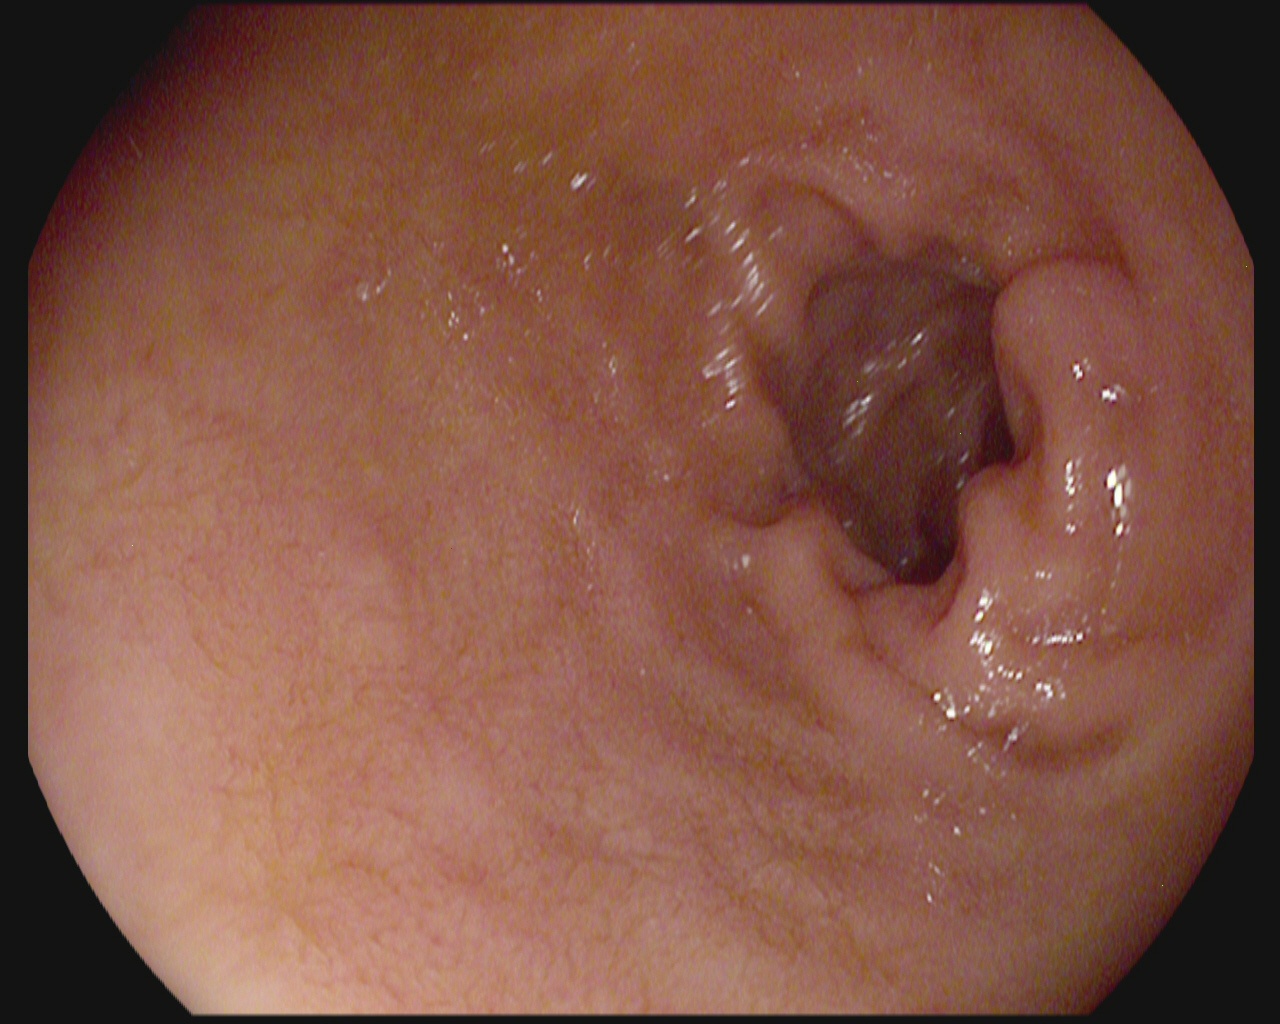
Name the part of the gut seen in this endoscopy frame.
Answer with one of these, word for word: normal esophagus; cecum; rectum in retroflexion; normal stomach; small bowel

normal stomach